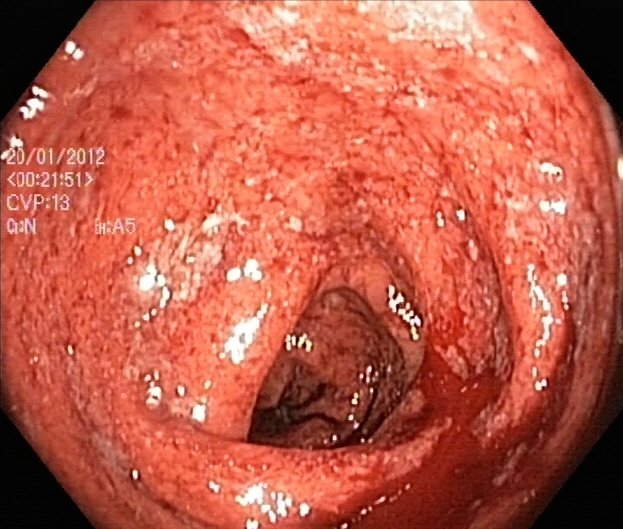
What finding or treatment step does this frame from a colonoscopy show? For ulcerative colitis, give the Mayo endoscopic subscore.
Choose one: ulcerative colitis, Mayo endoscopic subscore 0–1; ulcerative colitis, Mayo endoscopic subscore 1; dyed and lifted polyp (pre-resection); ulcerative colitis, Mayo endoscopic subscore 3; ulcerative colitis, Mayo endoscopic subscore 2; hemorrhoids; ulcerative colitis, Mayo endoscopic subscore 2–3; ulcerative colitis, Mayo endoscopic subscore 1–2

ulcerative colitis, Mayo endoscopic subscore 3